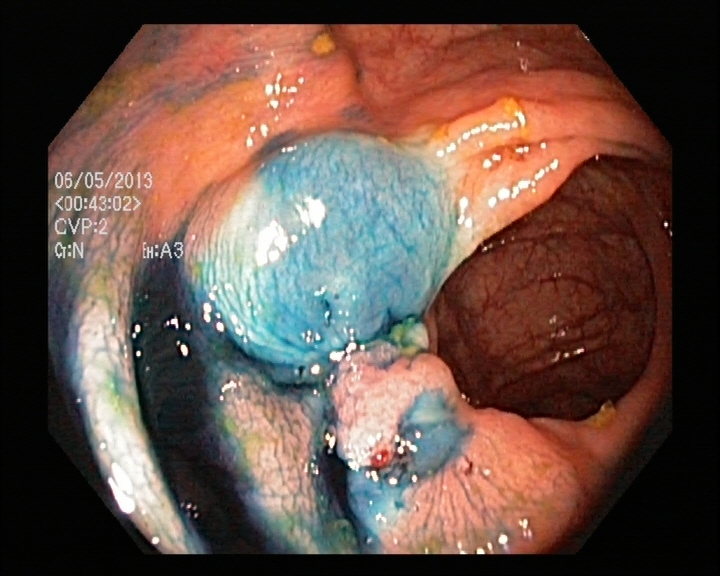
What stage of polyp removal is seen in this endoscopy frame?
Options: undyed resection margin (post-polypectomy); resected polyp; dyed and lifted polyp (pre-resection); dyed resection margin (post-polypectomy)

dyed and lifted polyp (pre-resection)